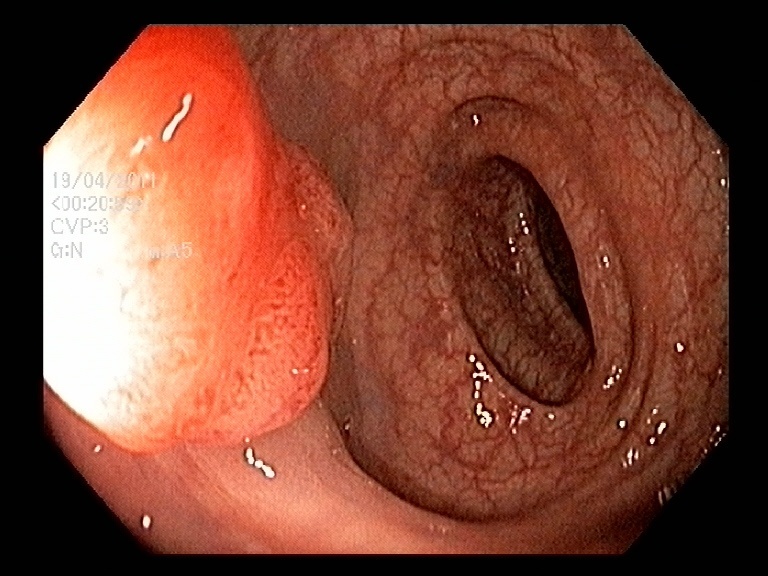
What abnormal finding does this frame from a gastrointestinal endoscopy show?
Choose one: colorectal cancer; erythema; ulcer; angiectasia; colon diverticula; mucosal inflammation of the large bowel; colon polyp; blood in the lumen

colon polyp